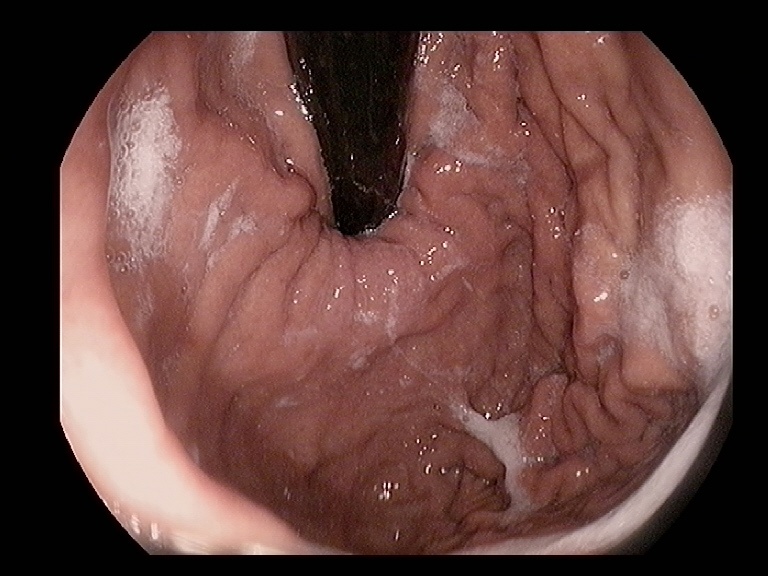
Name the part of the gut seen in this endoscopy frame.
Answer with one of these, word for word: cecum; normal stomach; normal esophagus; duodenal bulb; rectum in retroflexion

normal stomach